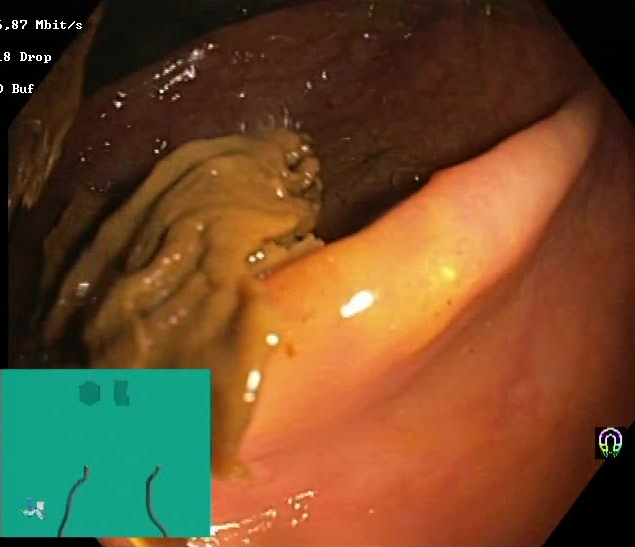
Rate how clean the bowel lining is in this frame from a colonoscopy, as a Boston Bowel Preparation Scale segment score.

Boston Bowel Preparation Scale score 0–1 (inadequate preparation)